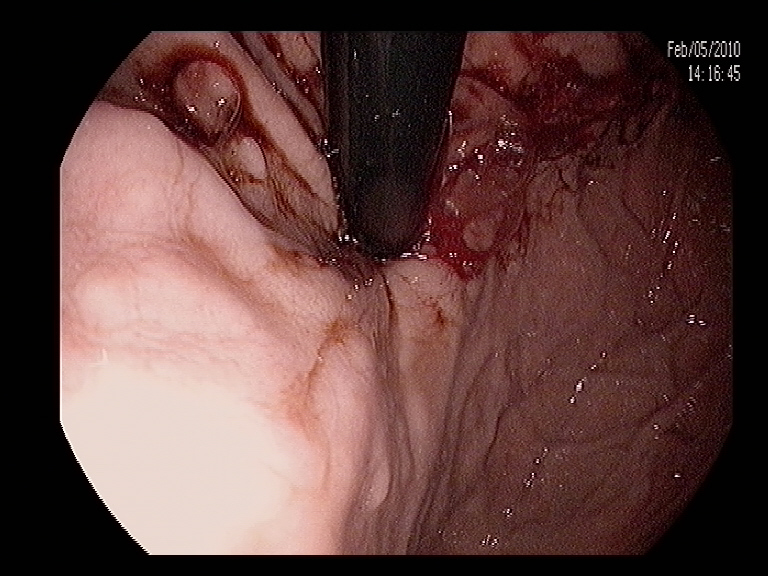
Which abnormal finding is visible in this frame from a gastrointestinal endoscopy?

gastric polyp